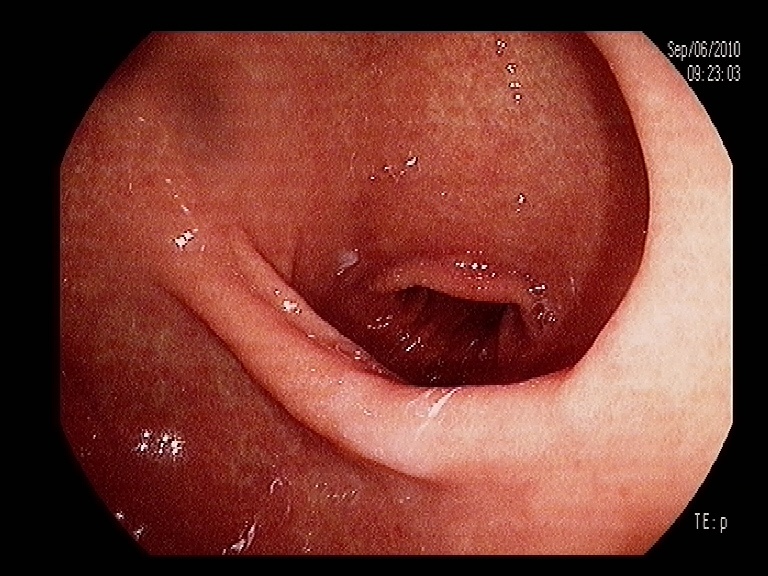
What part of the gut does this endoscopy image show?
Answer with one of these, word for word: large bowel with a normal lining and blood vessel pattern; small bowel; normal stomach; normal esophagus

normal stomach